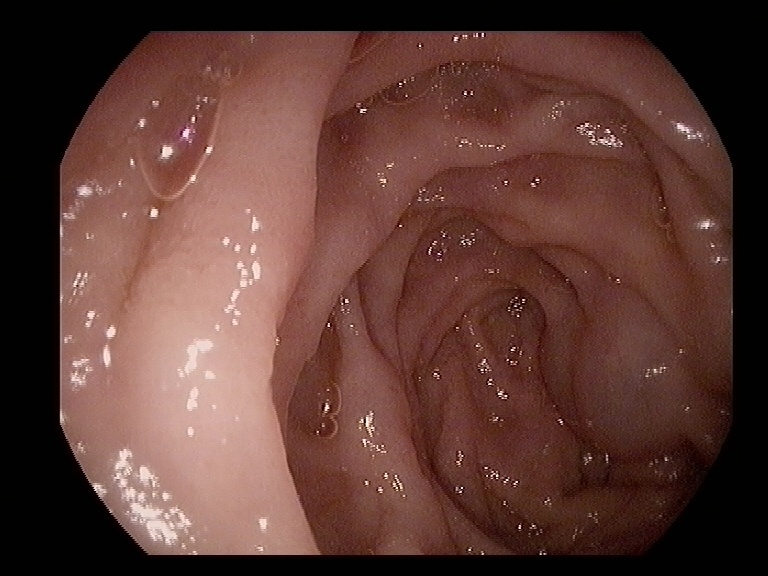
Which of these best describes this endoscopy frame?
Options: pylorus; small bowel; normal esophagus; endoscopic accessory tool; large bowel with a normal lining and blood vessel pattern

small bowel